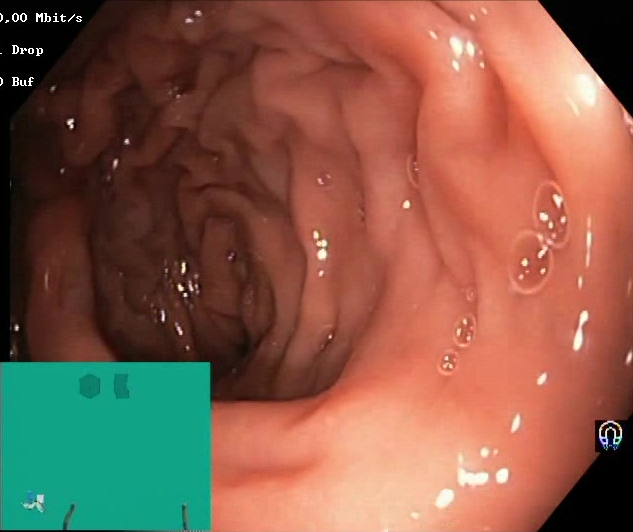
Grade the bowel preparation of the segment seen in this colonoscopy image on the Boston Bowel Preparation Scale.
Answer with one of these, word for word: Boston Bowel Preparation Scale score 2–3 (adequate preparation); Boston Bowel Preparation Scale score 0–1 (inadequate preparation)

Boston Bowel Preparation Scale score 2–3 (adequate preparation)